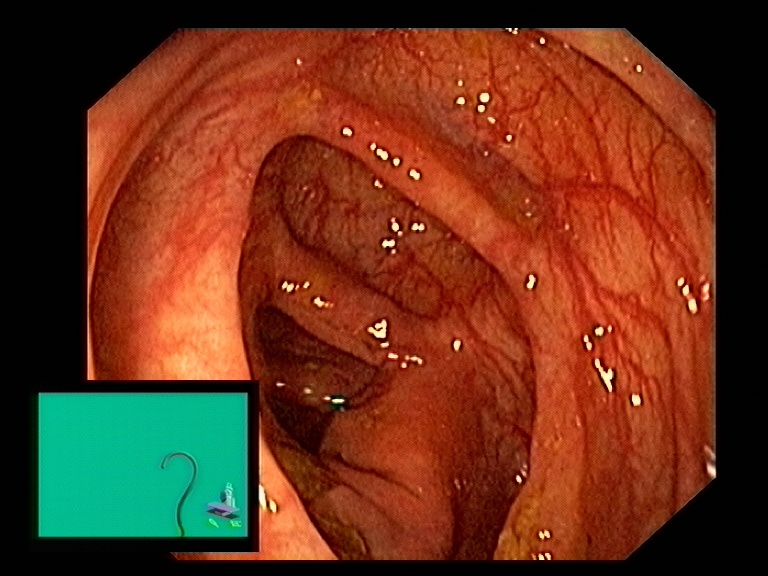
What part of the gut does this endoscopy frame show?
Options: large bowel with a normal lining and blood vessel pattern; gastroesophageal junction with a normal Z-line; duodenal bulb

large bowel with a normal lining and blood vessel pattern